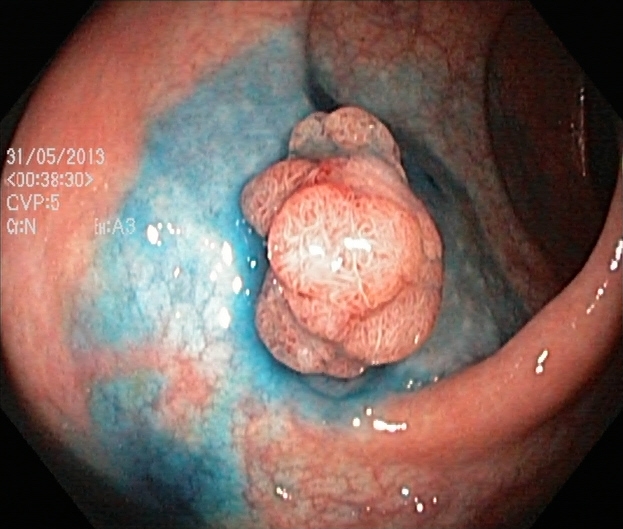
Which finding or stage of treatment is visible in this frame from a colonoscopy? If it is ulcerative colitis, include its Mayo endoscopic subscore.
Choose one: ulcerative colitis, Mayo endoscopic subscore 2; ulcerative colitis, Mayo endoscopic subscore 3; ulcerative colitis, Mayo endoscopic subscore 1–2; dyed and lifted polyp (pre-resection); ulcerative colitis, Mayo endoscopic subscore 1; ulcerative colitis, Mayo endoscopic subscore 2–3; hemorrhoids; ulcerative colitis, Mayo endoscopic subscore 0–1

dyed and lifted polyp (pre-resection)